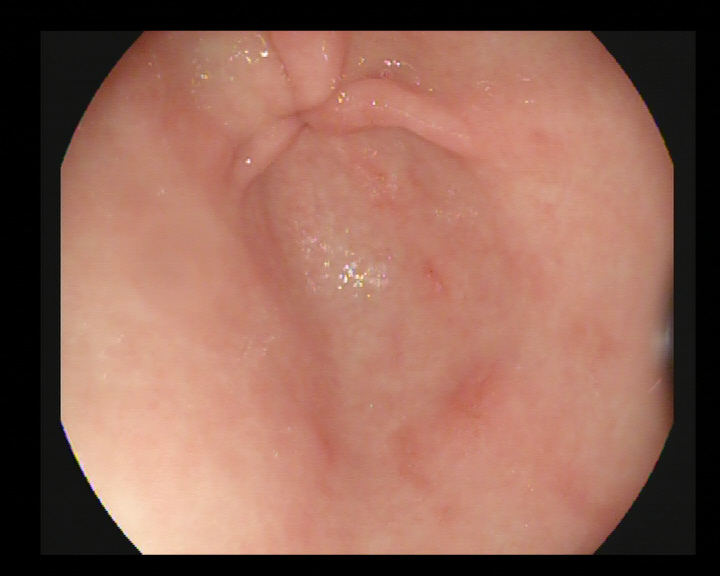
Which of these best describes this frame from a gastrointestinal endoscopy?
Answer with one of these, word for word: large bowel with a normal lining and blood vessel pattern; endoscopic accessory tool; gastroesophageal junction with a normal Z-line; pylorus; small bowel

pylorus